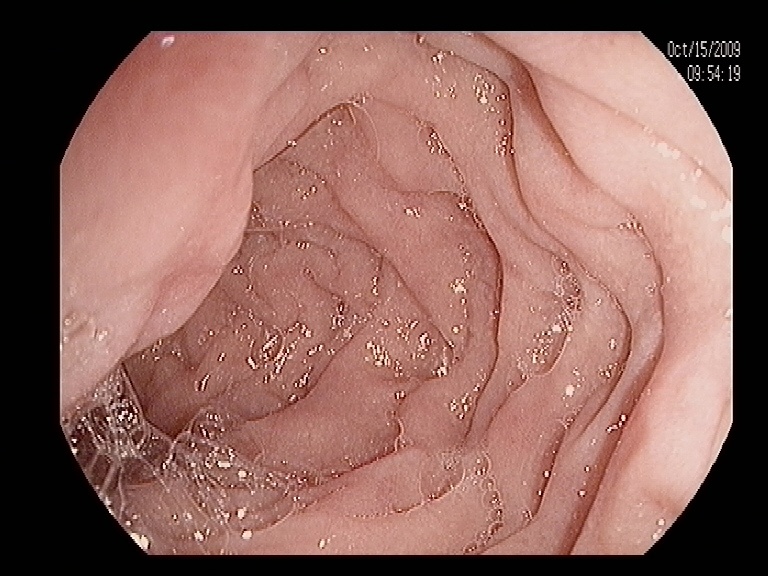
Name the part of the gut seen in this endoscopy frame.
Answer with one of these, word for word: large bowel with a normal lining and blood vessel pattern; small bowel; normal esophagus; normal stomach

small bowel